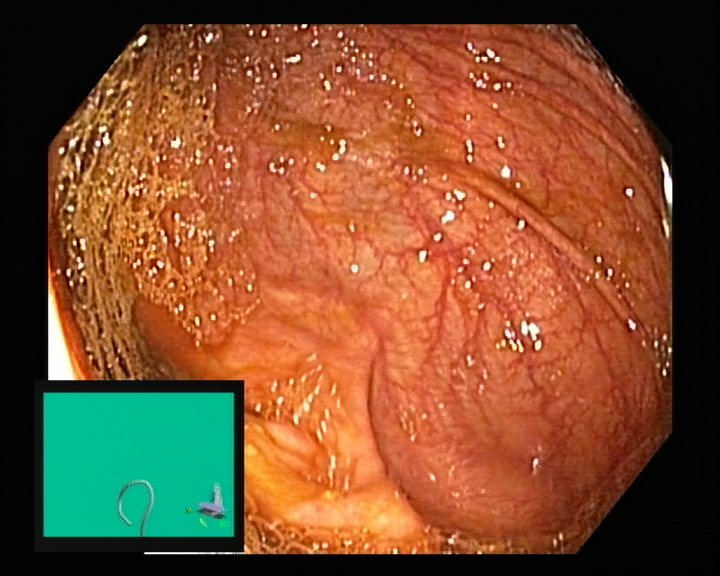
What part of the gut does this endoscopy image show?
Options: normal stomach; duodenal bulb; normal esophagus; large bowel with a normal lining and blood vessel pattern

large bowel with a normal lining and blood vessel pattern